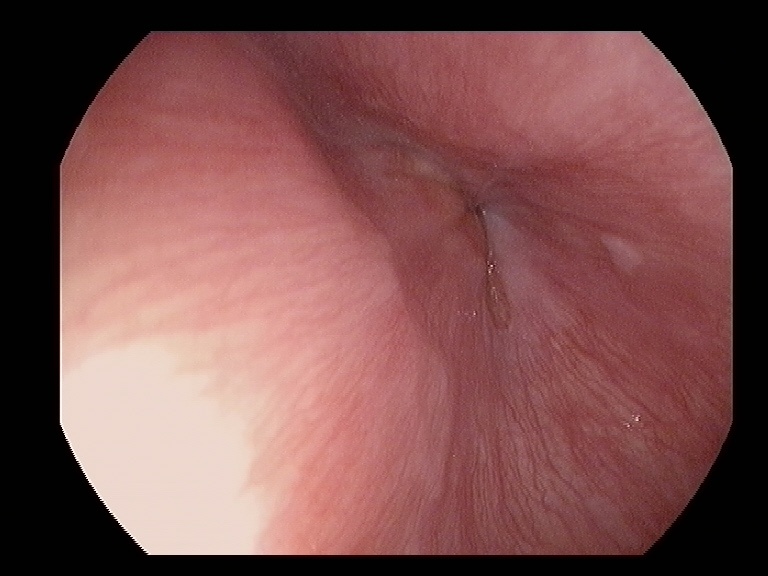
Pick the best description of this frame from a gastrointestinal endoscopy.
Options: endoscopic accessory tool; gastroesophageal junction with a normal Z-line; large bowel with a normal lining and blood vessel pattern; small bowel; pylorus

gastroesophageal junction with a normal Z-line